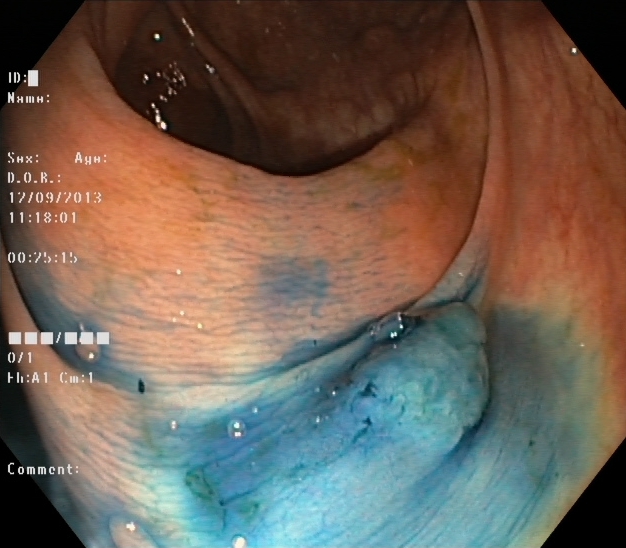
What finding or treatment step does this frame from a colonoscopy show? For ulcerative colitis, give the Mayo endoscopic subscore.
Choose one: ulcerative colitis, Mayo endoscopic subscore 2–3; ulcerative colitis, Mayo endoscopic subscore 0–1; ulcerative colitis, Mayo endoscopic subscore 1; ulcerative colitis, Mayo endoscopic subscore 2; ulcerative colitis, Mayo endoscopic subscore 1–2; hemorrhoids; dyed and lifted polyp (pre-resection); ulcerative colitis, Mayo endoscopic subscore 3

dyed and lifted polyp (pre-resection)